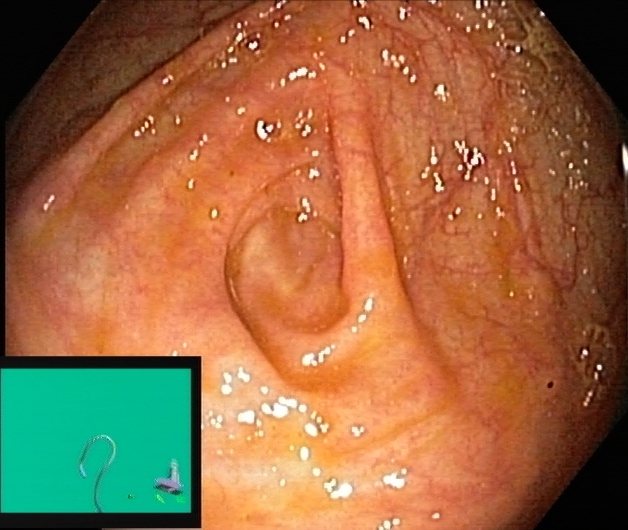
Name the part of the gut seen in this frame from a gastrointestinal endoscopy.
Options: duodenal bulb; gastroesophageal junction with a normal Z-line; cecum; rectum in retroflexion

cecum